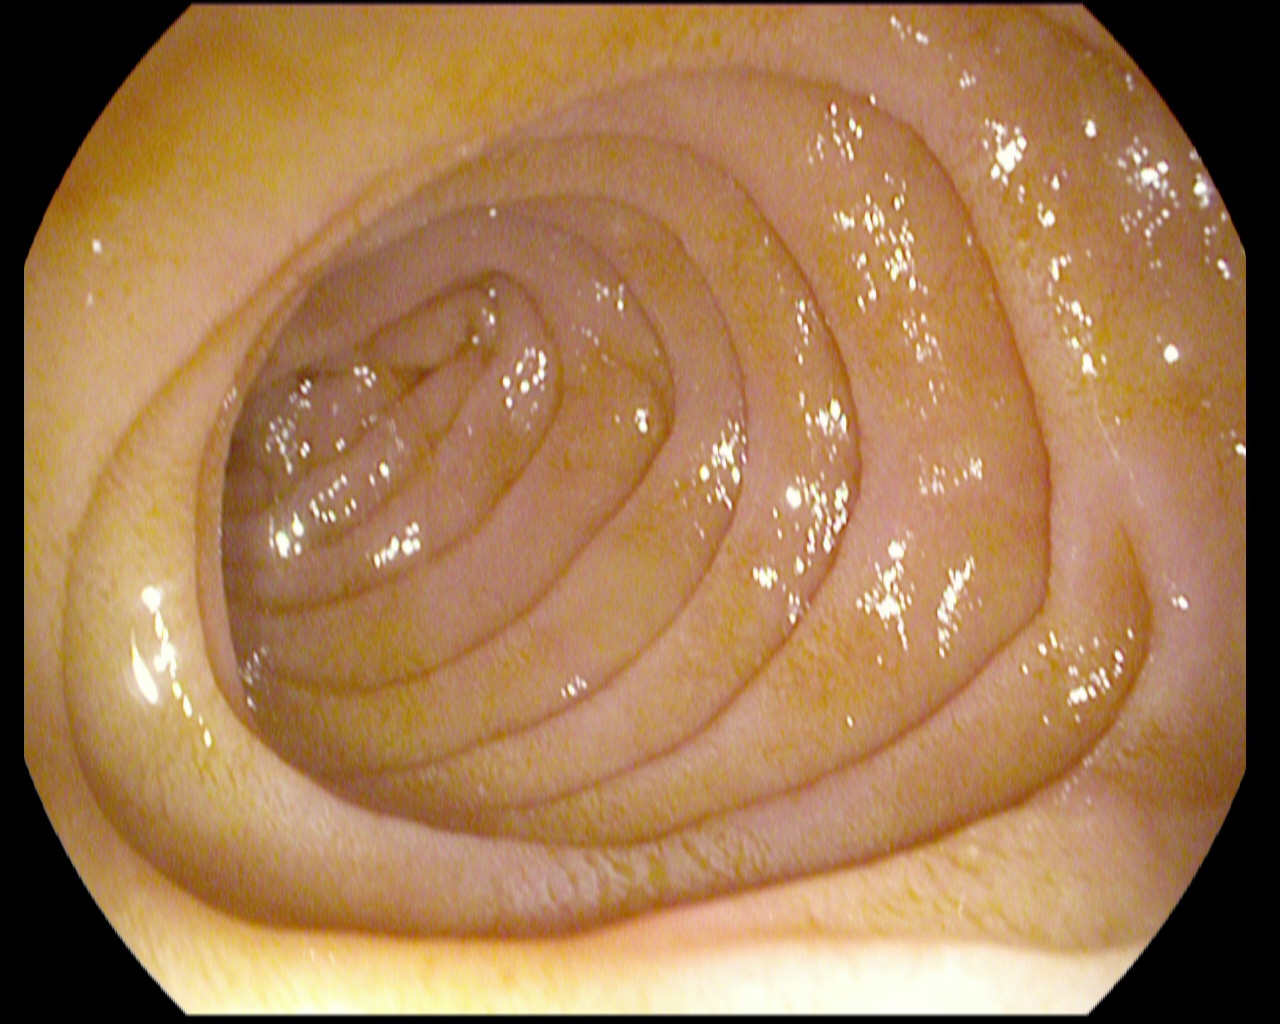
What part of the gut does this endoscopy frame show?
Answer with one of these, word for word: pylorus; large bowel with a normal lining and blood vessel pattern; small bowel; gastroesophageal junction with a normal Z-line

small bowel